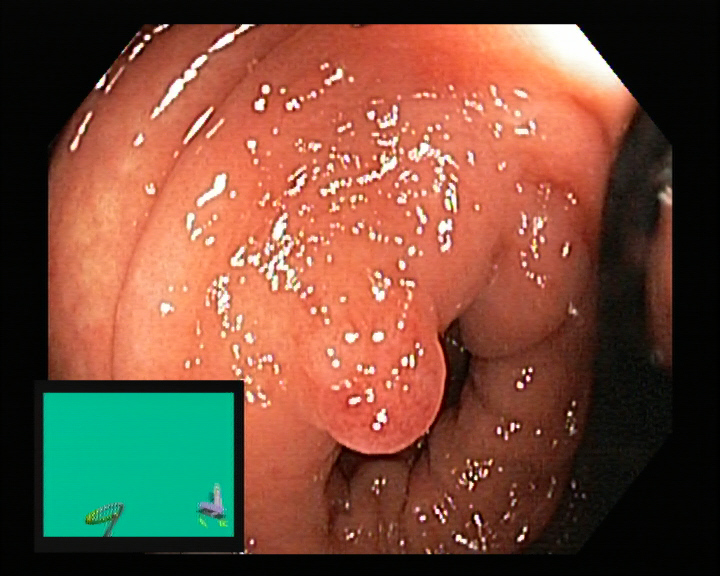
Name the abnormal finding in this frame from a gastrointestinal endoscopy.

colon polyp